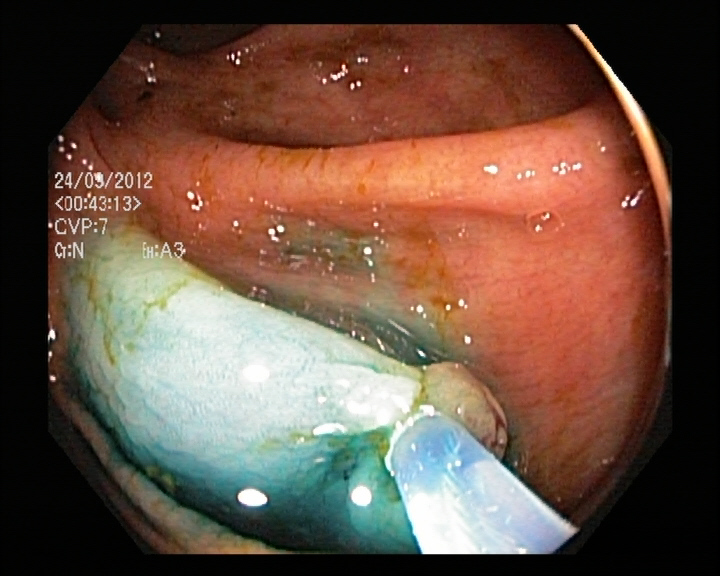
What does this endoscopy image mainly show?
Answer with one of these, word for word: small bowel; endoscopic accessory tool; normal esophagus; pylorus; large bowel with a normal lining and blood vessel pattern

endoscopic accessory tool